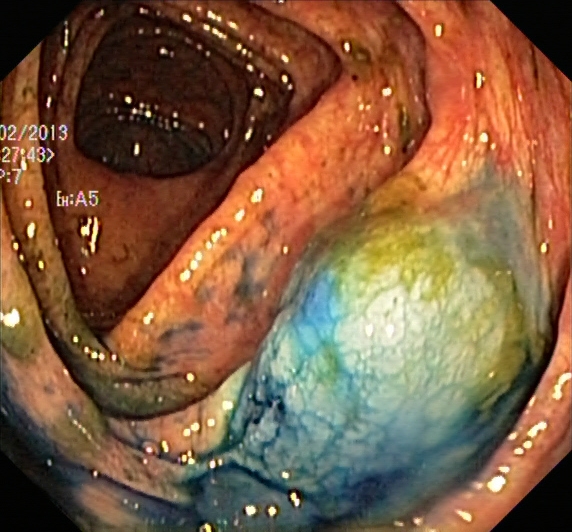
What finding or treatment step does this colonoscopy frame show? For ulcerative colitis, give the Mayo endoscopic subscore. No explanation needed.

dyed and lifted polyp (pre-resection)